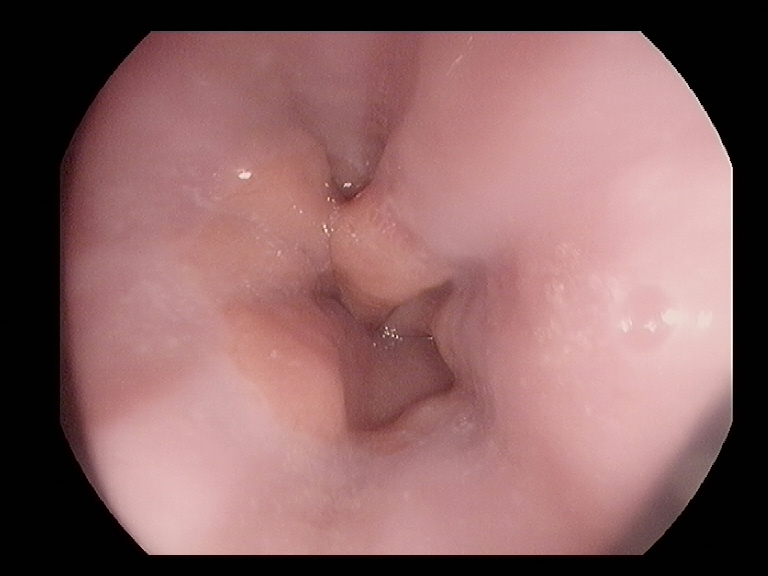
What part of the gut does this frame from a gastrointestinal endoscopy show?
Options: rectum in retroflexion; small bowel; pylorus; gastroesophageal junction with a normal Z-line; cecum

gastroesophageal junction with a normal Z-line